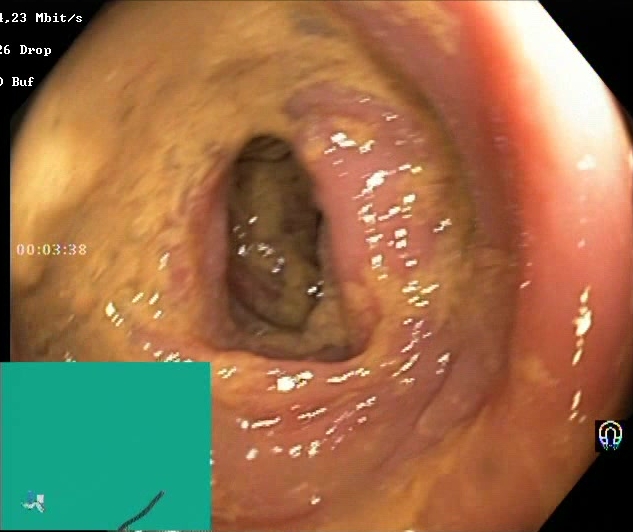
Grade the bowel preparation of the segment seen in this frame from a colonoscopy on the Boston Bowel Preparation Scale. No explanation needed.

Boston Bowel Preparation Scale score 0–1 (inadequate preparation)